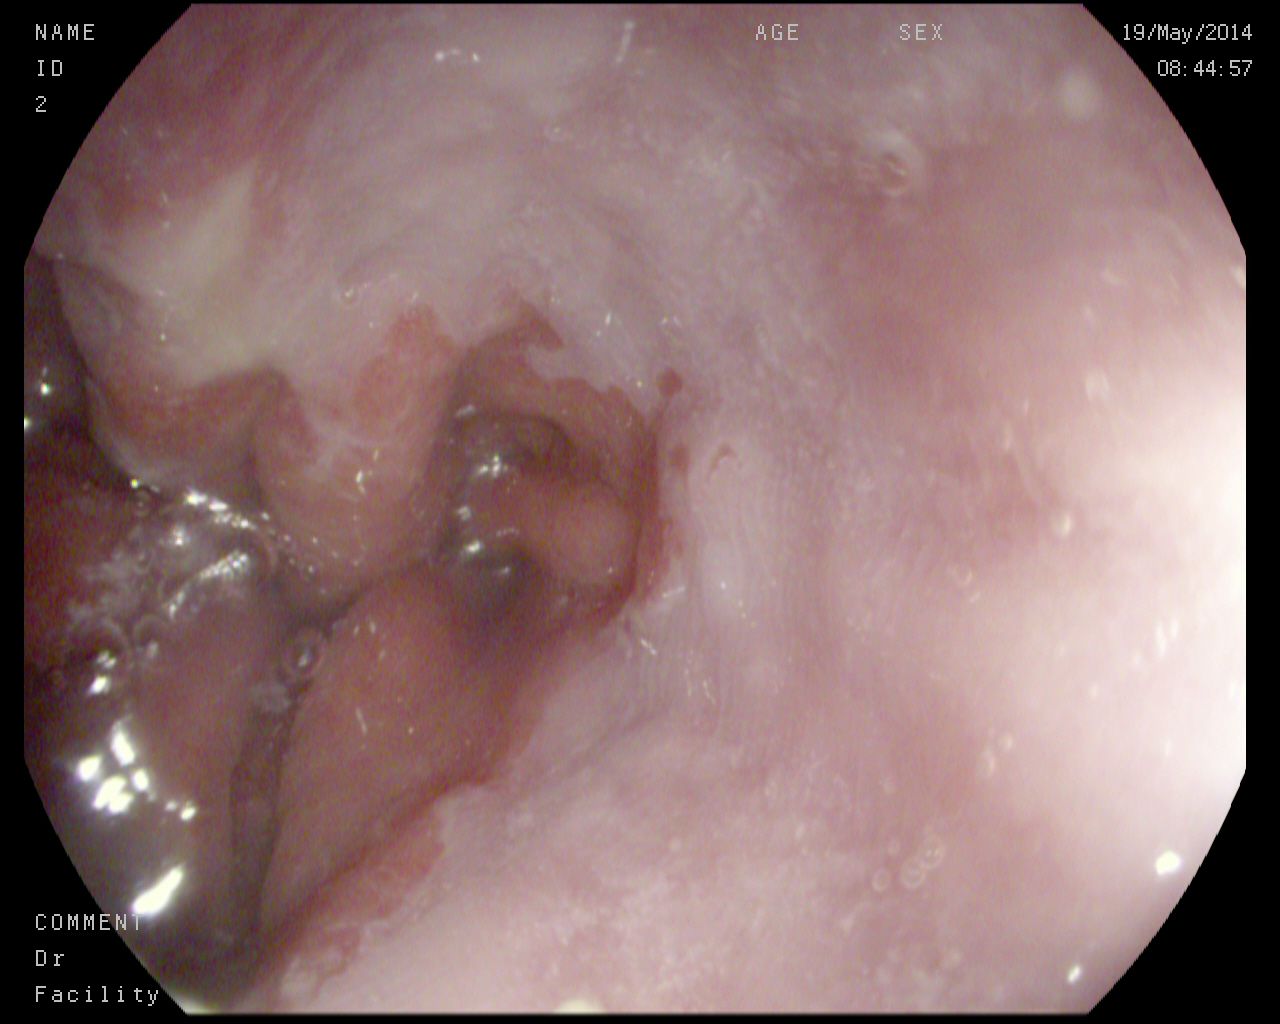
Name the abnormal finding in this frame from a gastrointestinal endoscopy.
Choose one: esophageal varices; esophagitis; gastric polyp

esophagitis